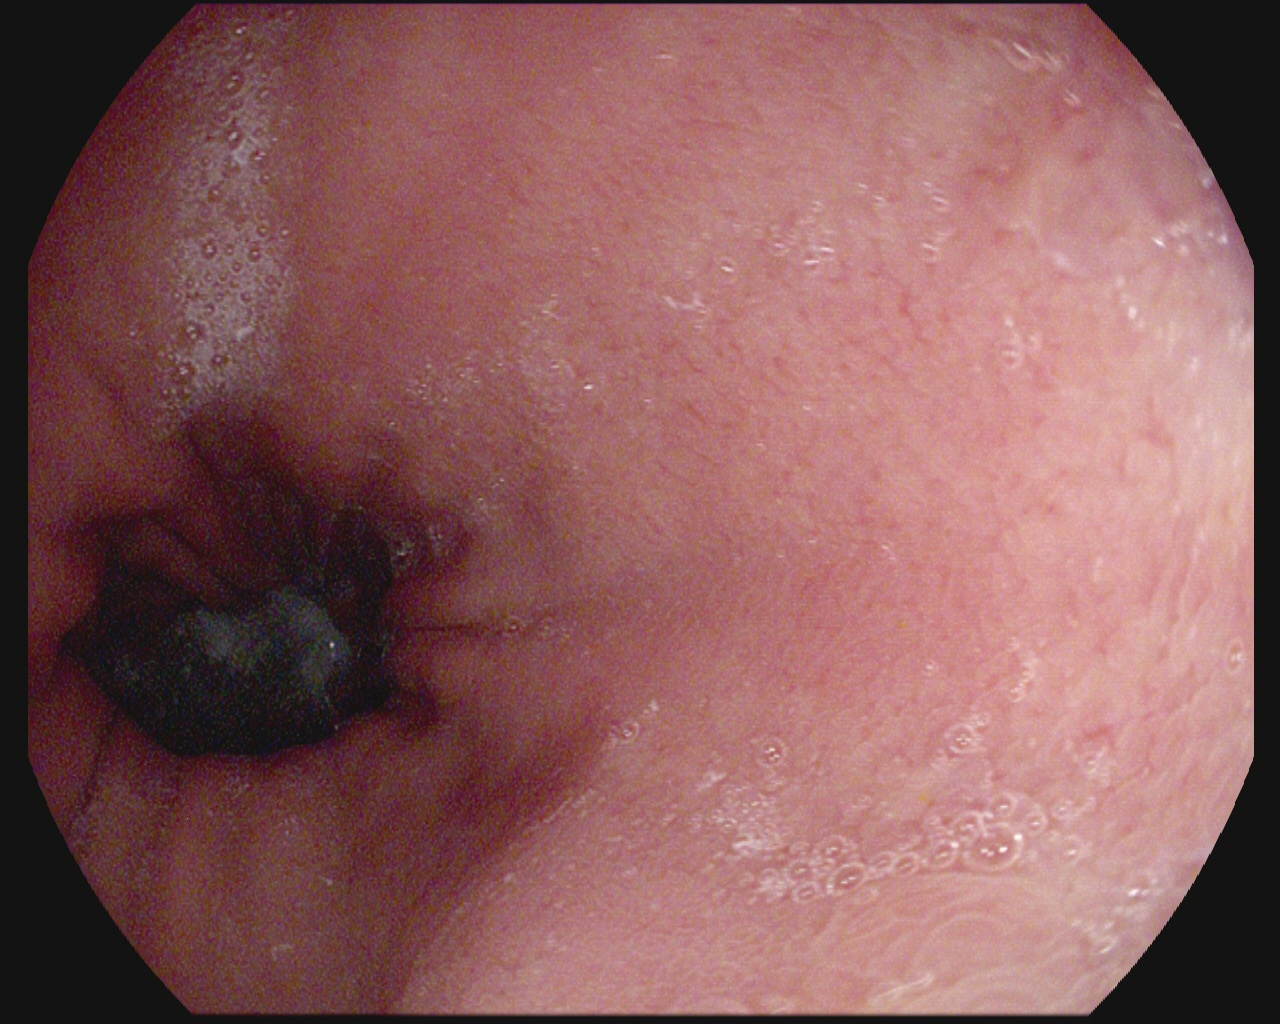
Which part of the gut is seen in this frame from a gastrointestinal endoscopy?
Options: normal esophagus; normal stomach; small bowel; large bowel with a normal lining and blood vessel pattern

normal stomach